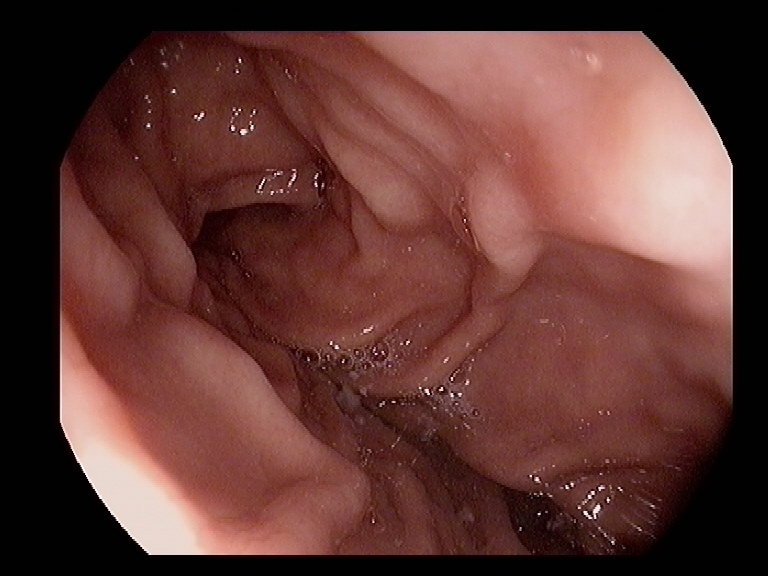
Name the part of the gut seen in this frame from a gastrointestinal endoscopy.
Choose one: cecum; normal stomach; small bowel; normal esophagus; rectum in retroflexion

normal stomach